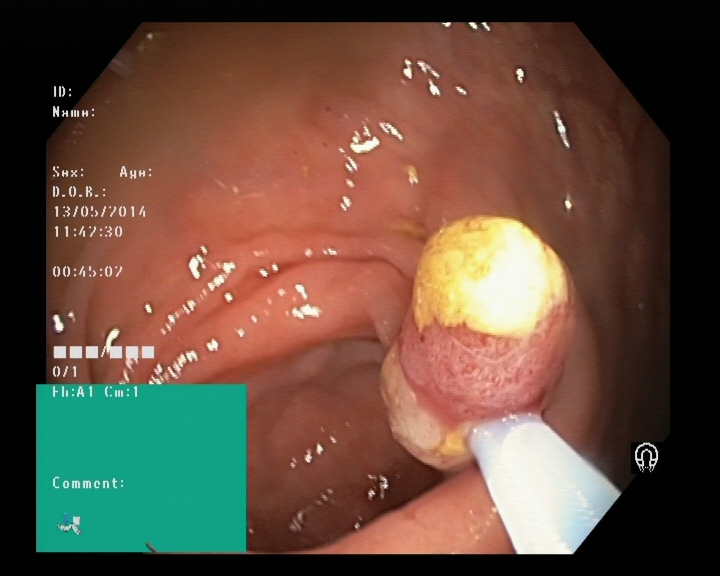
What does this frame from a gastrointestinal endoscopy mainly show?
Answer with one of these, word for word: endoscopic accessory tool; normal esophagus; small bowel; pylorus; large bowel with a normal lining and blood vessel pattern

endoscopic accessory tool